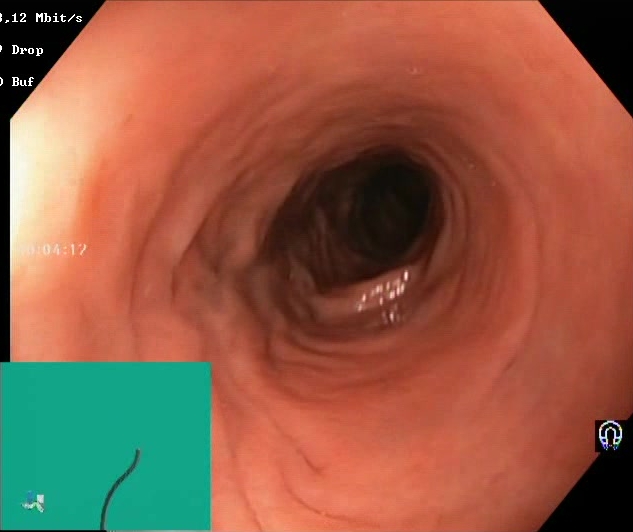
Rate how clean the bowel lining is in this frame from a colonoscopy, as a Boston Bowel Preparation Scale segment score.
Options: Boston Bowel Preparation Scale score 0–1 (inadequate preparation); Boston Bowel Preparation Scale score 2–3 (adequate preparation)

Boston Bowel Preparation Scale score 2–3 (adequate preparation)